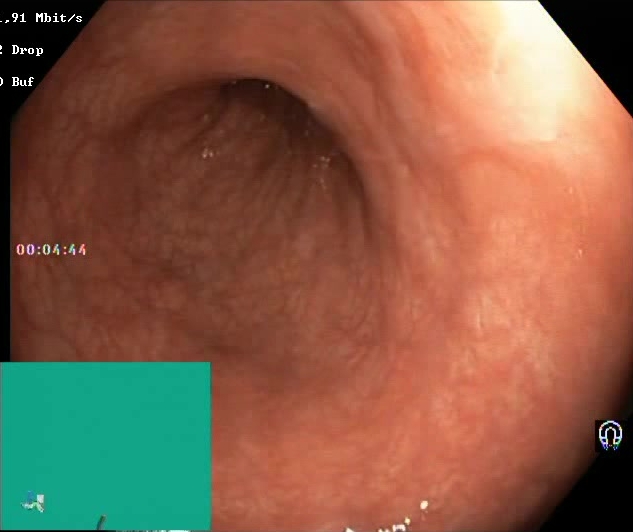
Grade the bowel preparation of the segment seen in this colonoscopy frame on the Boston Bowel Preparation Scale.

Boston Bowel Preparation Scale score 2–3 (adequate preparation)